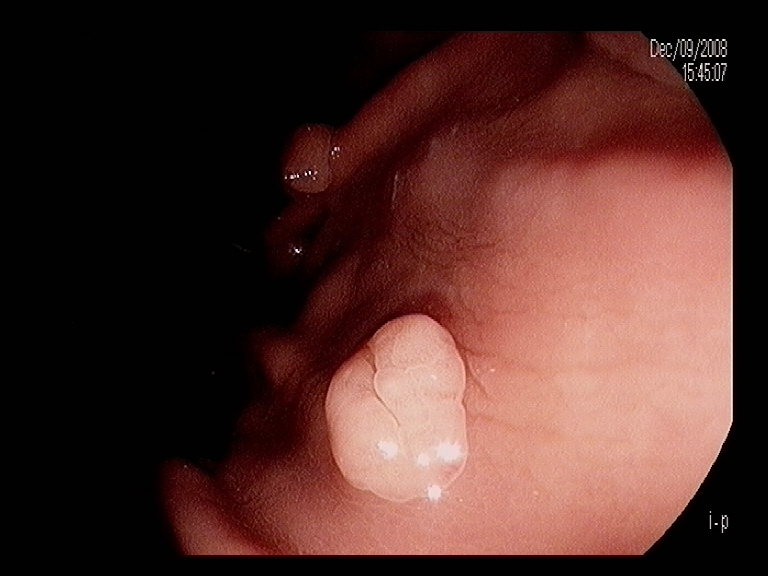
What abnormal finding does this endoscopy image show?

gastric polyp